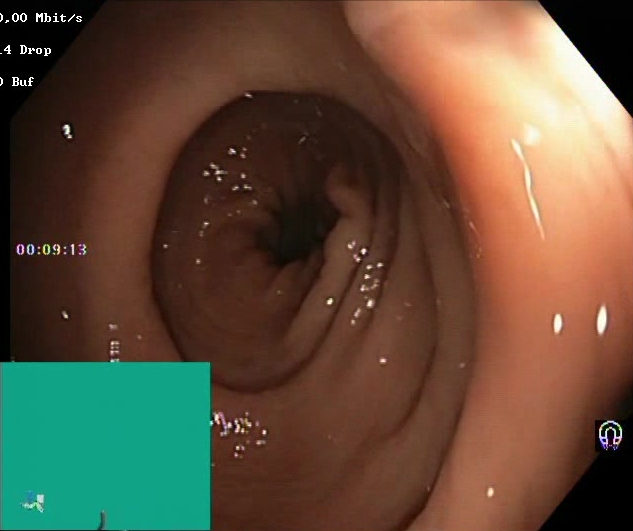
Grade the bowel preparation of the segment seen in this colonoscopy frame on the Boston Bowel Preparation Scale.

Boston Bowel Preparation Scale score 2–3 (adequate preparation)